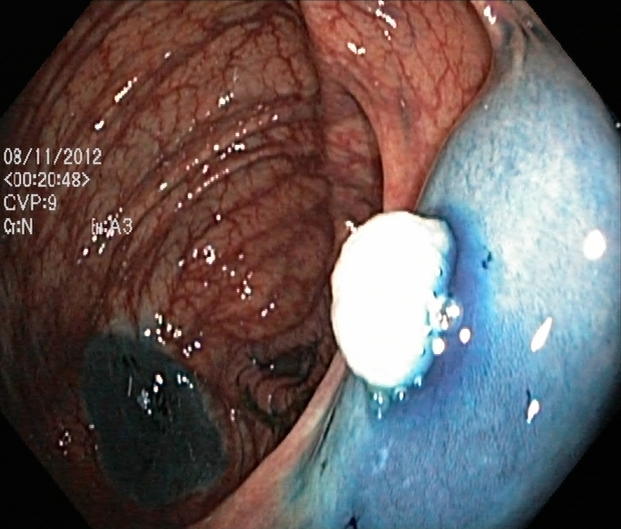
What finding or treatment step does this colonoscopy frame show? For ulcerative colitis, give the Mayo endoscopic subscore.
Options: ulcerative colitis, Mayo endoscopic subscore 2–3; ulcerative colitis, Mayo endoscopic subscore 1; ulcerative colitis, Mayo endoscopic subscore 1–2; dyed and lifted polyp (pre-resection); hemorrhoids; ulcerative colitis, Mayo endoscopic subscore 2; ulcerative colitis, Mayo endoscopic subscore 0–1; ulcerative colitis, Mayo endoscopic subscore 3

dyed and lifted polyp (pre-resection)